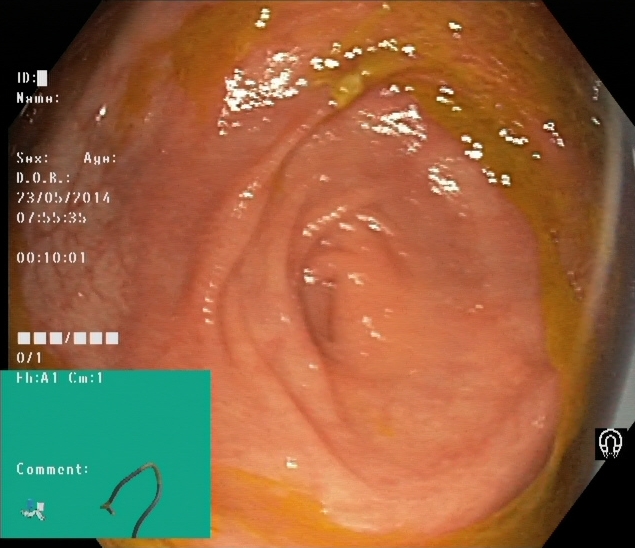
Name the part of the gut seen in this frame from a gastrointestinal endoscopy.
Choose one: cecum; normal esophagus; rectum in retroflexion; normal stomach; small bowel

cecum